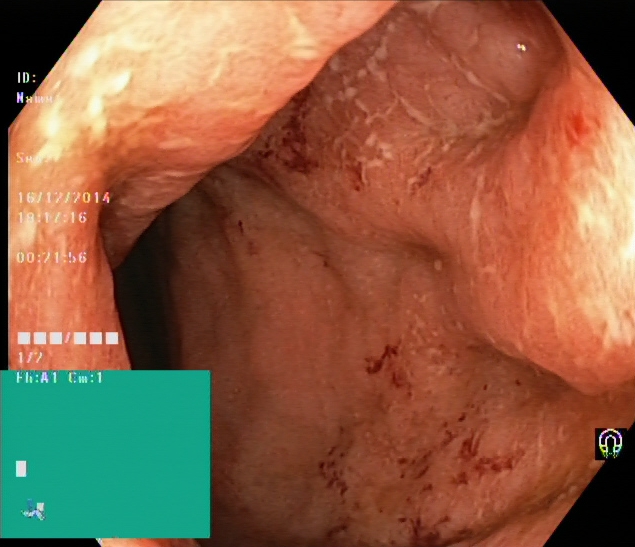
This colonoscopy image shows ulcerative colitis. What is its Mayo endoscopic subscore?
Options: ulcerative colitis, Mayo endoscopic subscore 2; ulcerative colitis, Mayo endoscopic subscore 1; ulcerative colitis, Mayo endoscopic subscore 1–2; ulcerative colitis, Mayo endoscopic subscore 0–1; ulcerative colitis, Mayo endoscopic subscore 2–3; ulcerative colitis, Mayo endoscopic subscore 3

ulcerative colitis, Mayo endoscopic subscore 2